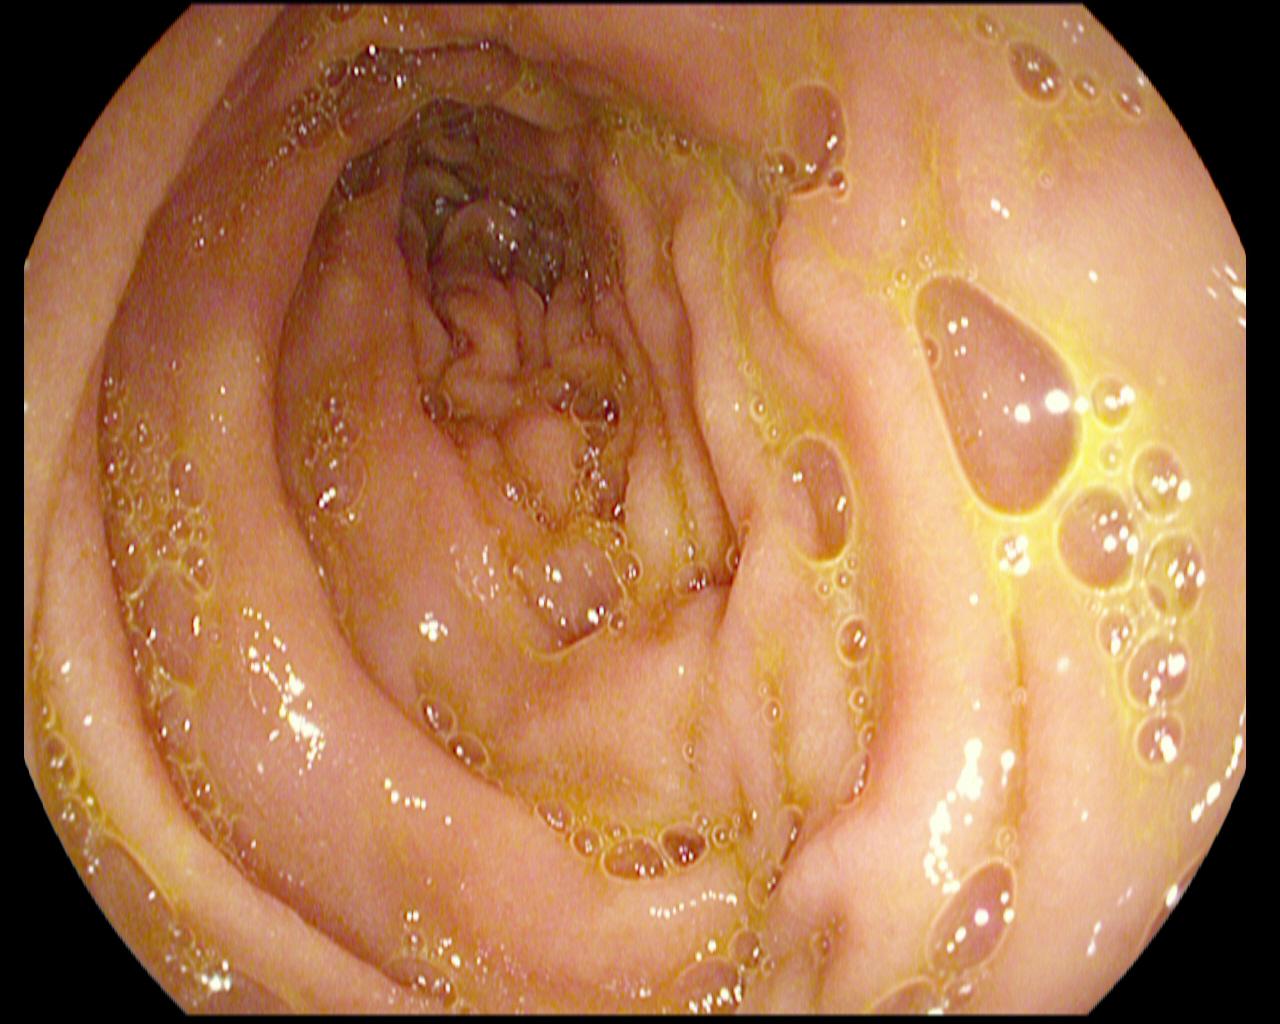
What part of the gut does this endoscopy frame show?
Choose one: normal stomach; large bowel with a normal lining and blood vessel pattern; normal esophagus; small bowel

small bowel